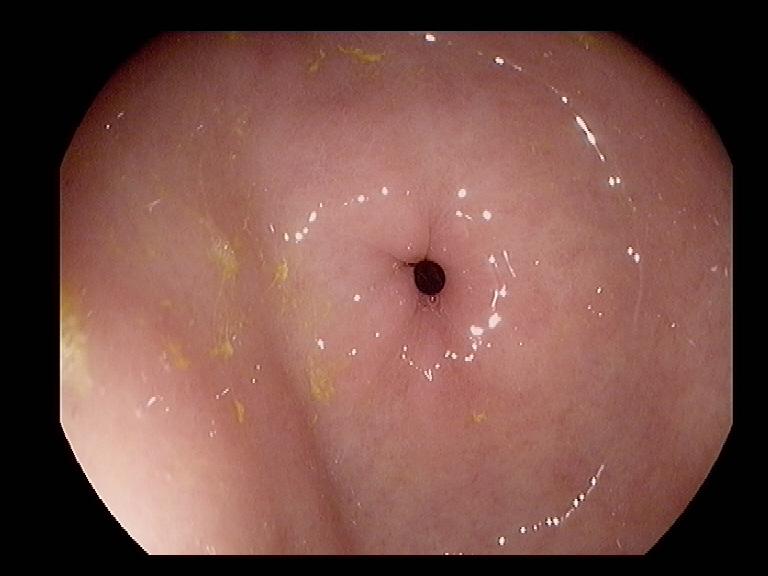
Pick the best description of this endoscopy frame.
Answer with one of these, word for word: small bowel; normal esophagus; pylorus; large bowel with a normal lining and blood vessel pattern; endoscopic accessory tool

pylorus